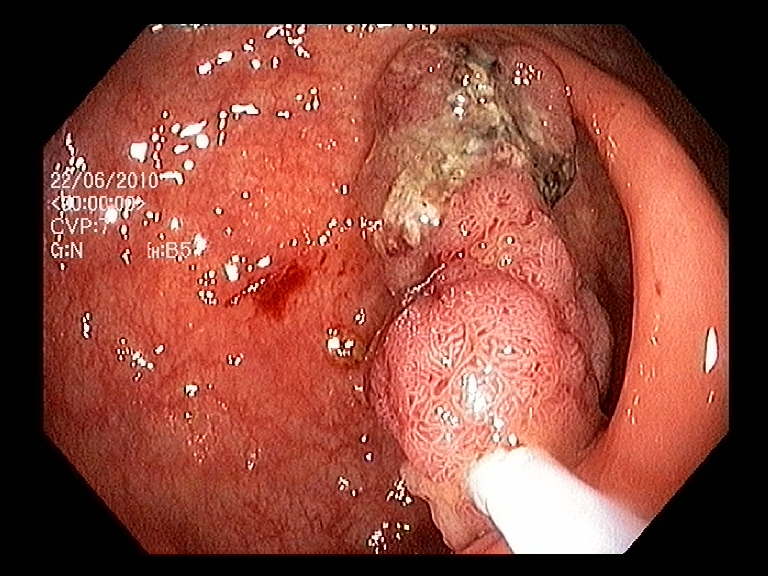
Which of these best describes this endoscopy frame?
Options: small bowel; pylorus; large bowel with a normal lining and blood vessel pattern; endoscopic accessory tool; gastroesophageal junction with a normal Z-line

endoscopic accessory tool